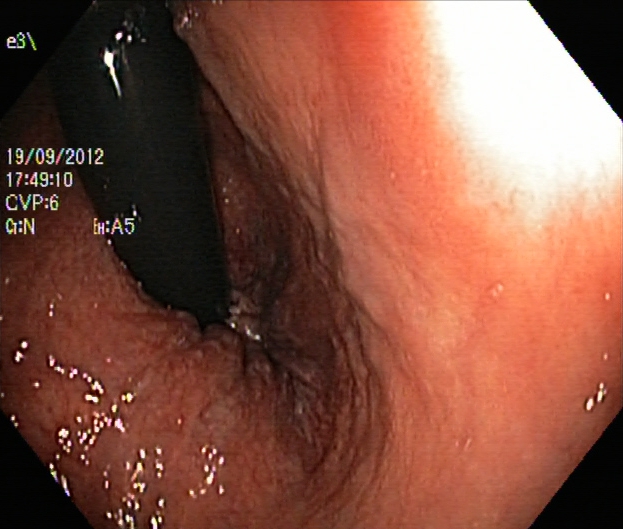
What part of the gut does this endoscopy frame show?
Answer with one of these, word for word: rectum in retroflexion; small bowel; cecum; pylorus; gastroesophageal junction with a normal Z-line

rectum in retroflexion